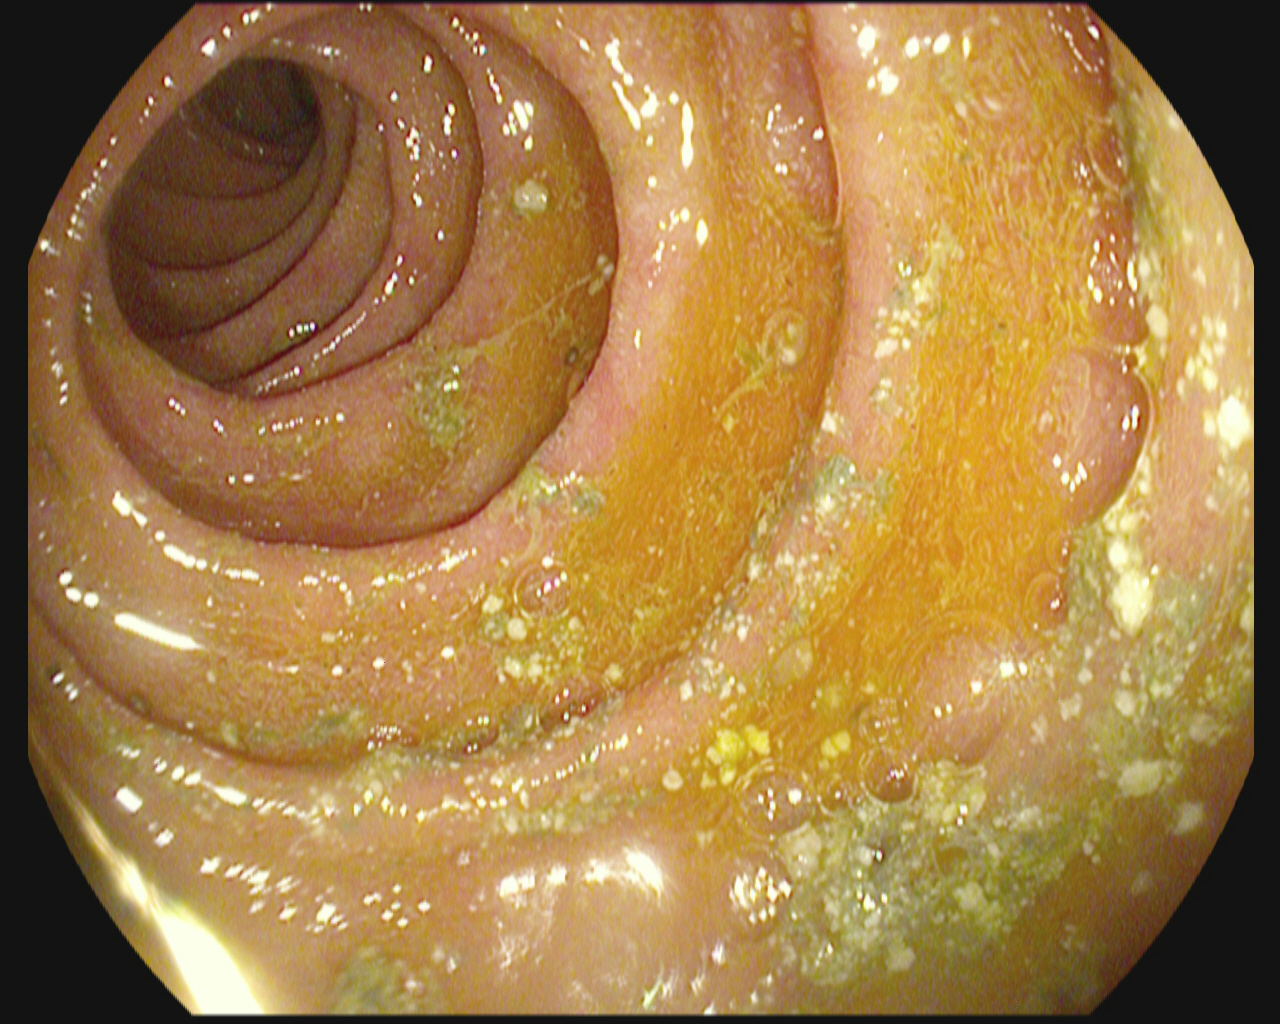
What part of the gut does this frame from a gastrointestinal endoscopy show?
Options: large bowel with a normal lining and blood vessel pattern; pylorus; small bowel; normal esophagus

small bowel